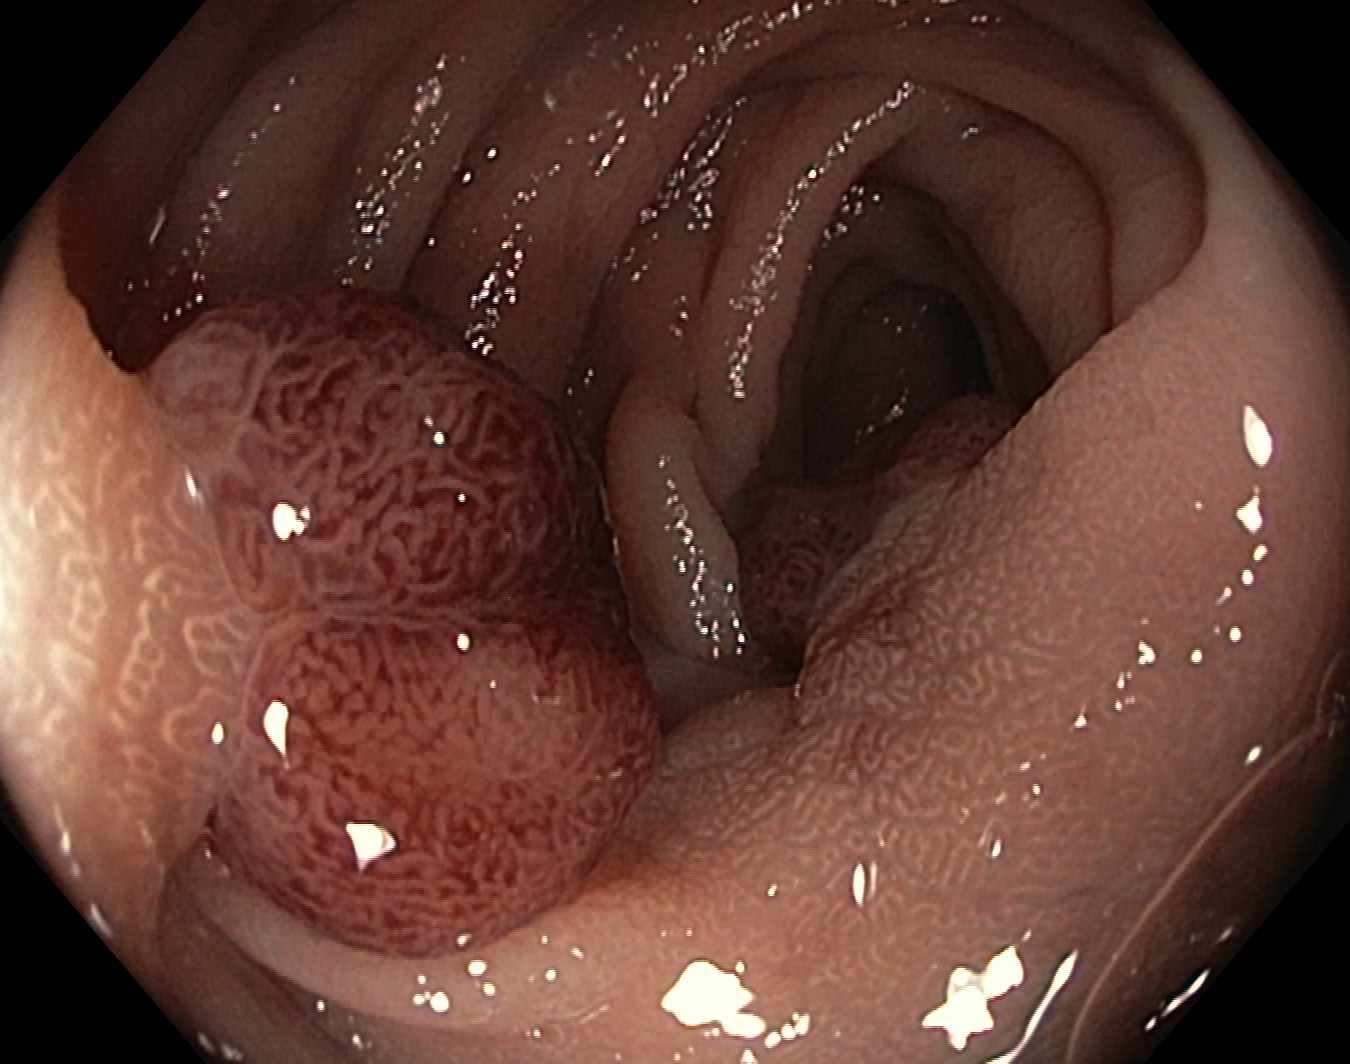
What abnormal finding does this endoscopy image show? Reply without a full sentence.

colon polyp